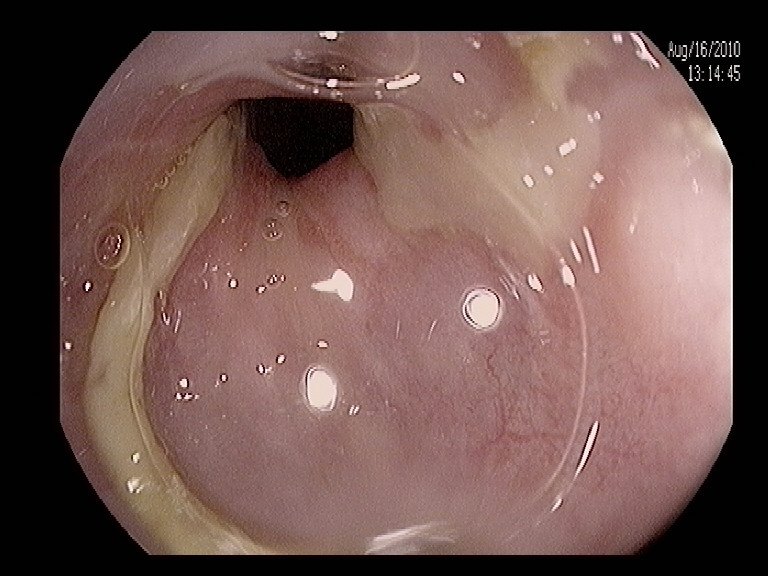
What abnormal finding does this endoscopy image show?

ulcer